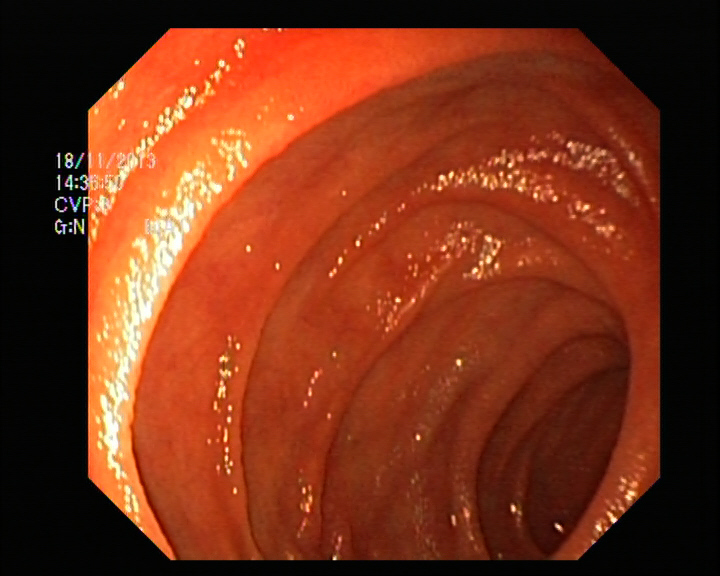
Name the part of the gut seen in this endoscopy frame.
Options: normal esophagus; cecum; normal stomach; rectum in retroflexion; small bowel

small bowel